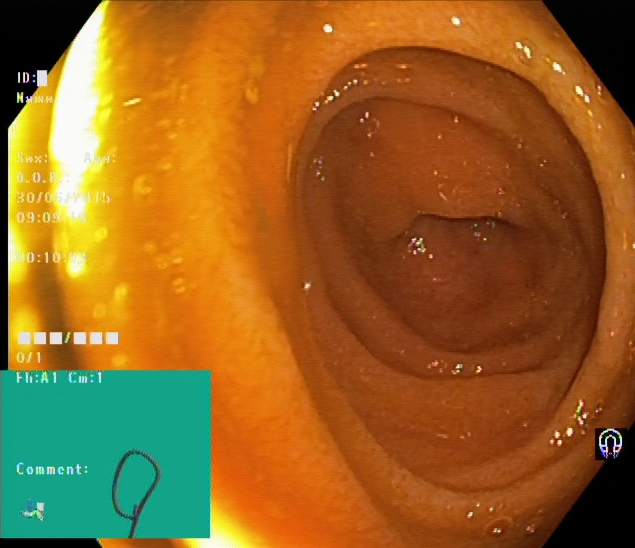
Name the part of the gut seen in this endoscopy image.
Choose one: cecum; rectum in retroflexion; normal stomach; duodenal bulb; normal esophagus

cecum